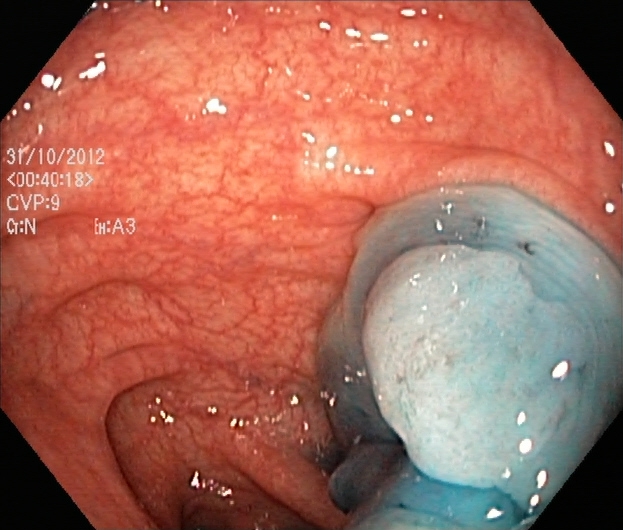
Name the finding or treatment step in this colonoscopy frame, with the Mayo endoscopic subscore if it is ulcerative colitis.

dyed and lifted polyp (pre-resection)